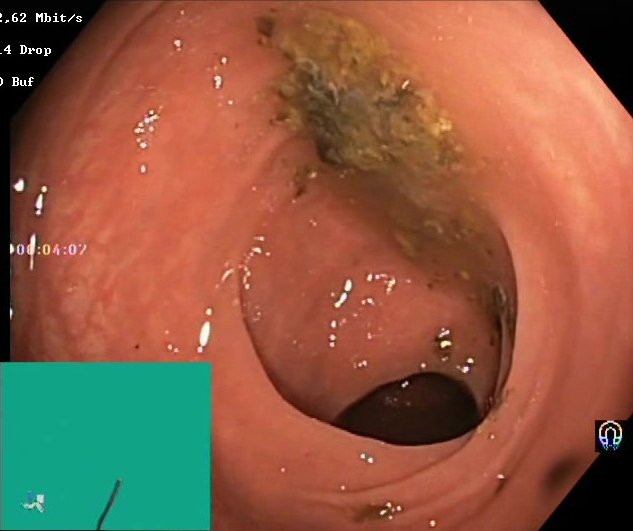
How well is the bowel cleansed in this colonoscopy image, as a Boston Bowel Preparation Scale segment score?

Boston Bowel Preparation Scale score 0–1 (inadequate preparation)